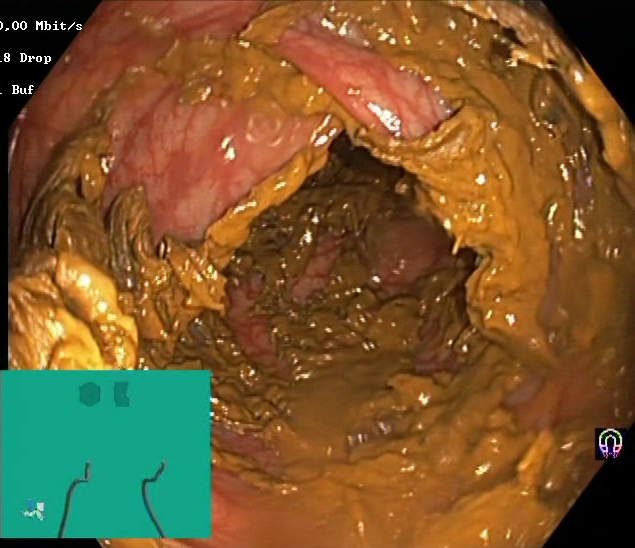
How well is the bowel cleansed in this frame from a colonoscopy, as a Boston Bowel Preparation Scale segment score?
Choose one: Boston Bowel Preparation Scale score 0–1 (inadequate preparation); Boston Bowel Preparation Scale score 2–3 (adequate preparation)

Boston Bowel Preparation Scale score 0–1 (inadequate preparation)